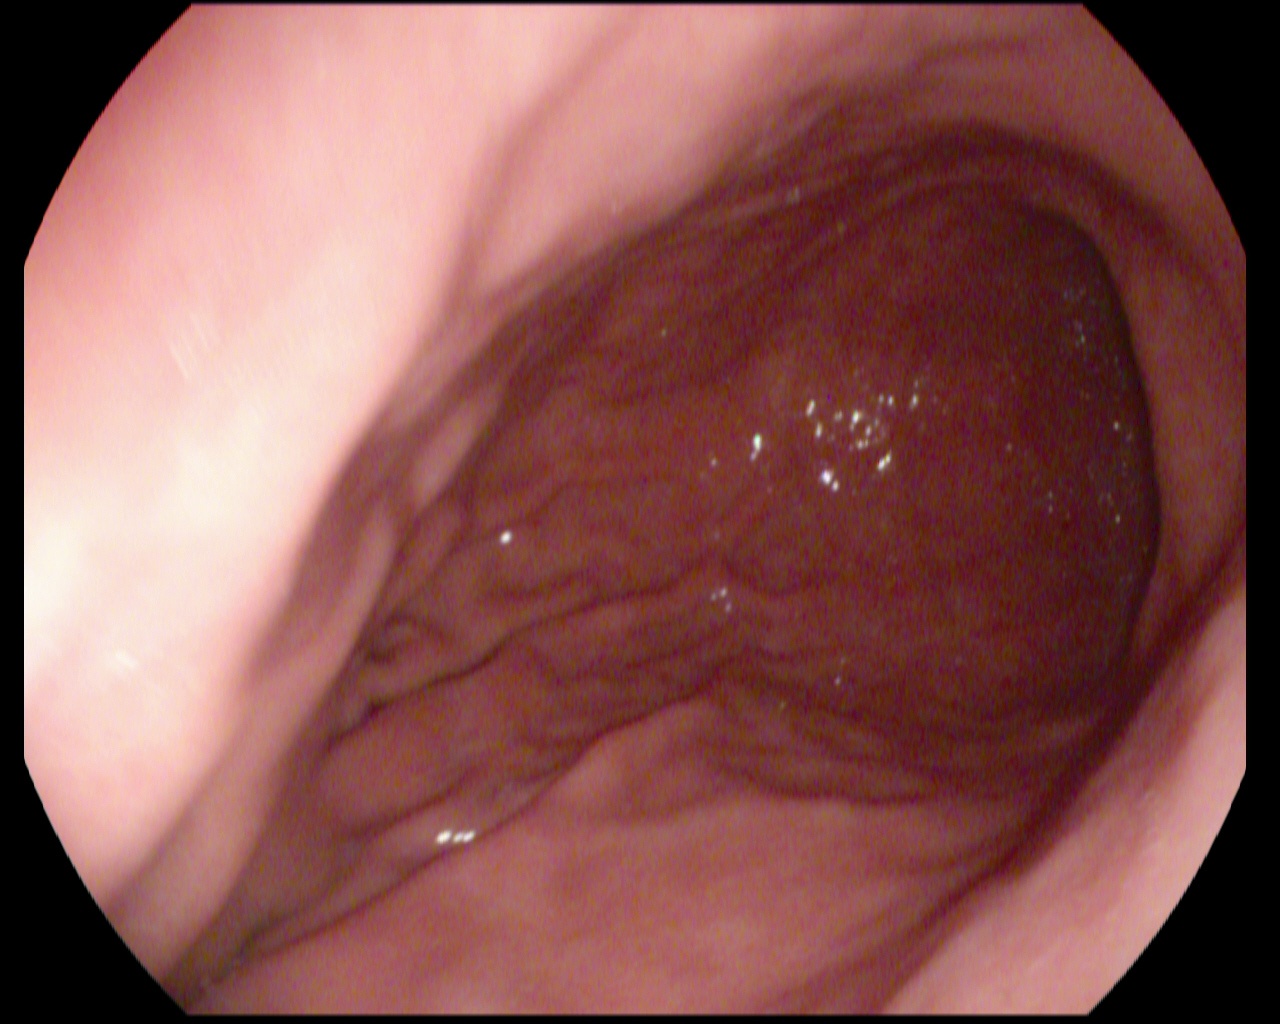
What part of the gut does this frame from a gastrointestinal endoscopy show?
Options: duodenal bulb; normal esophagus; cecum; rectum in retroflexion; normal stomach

normal stomach